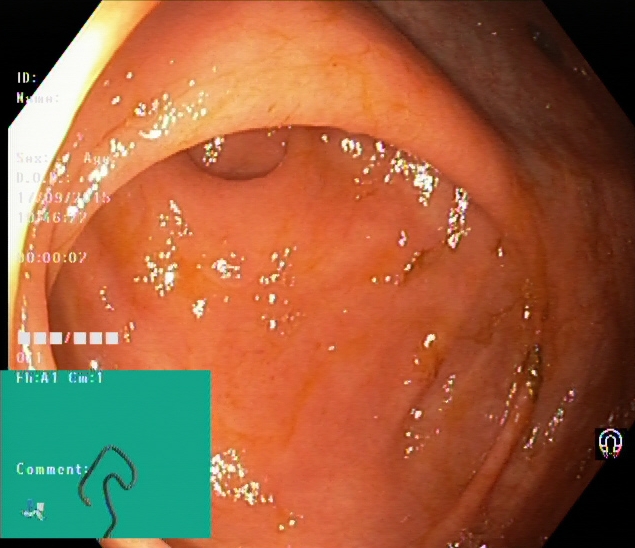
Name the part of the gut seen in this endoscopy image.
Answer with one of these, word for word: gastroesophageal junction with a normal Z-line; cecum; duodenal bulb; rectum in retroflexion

cecum